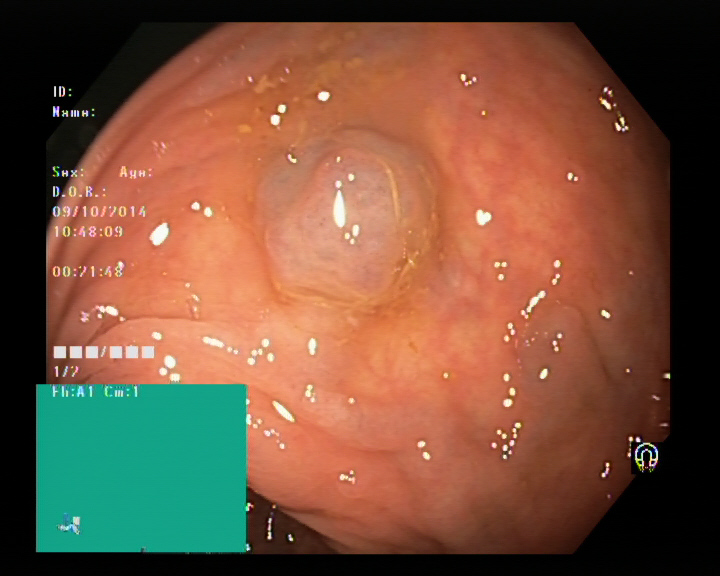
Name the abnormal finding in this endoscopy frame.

colon polyp